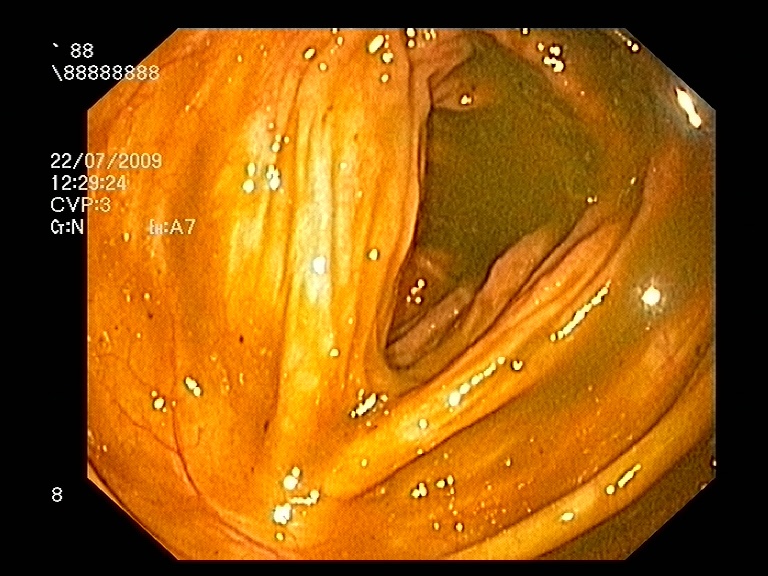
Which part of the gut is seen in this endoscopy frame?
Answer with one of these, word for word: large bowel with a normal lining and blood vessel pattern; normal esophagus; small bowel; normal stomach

large bowel with a normal lining and blood vessel pattern